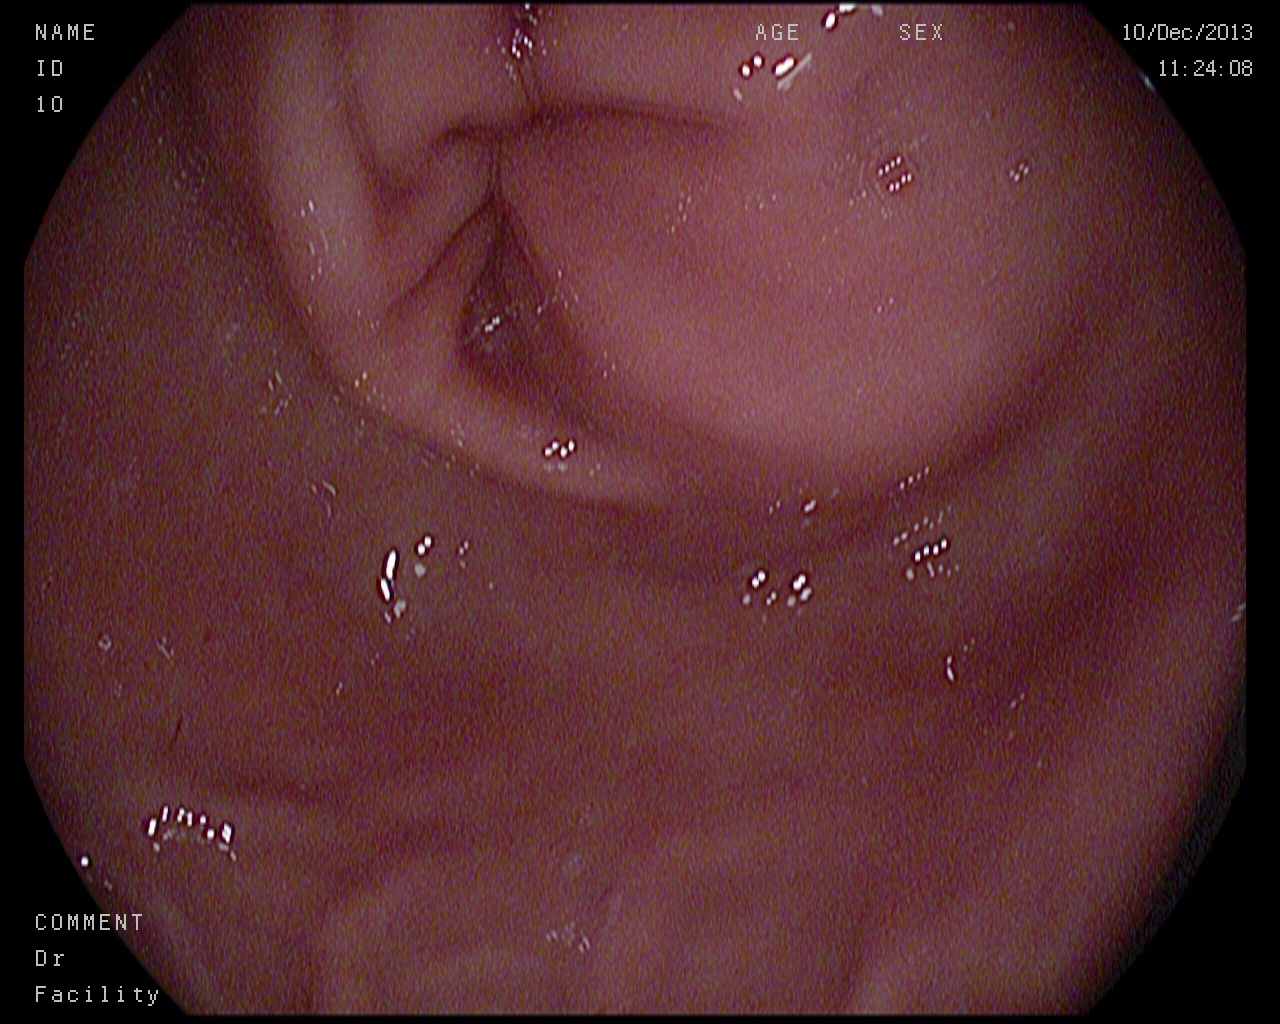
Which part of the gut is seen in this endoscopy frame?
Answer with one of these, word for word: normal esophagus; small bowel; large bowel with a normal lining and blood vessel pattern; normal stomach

normal stomach